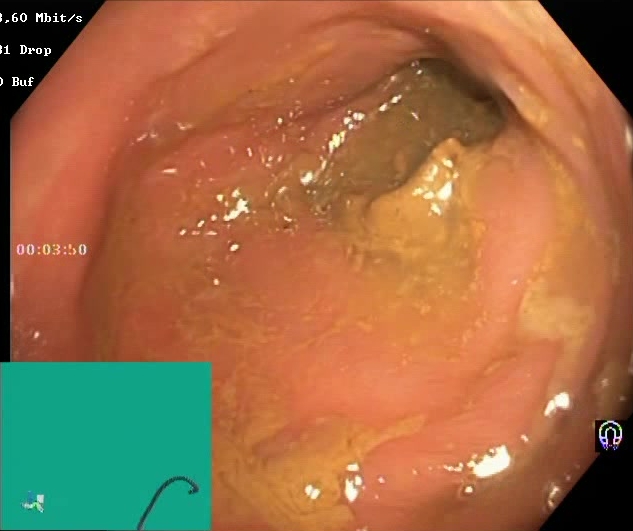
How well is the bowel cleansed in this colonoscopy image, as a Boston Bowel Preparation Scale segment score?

Boston Bowel Preparation Scale score 0–1 (inadequate preparation)